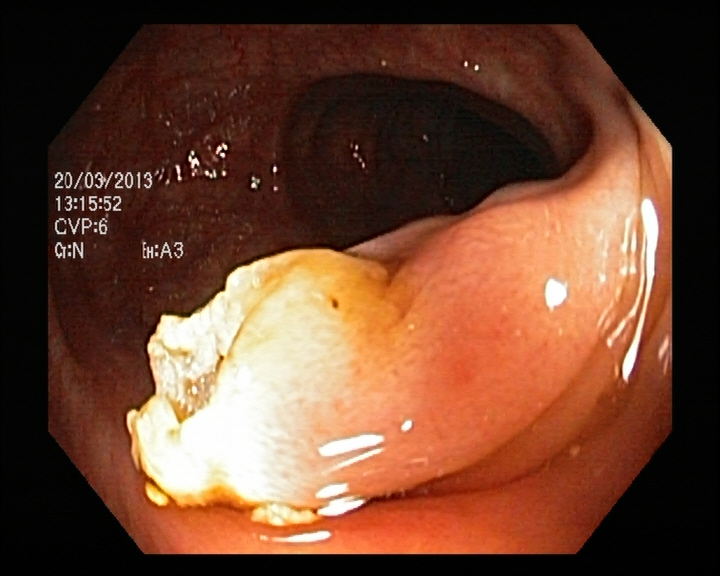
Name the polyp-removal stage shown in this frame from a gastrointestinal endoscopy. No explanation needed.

undyed resection margin (post-polypectomy)